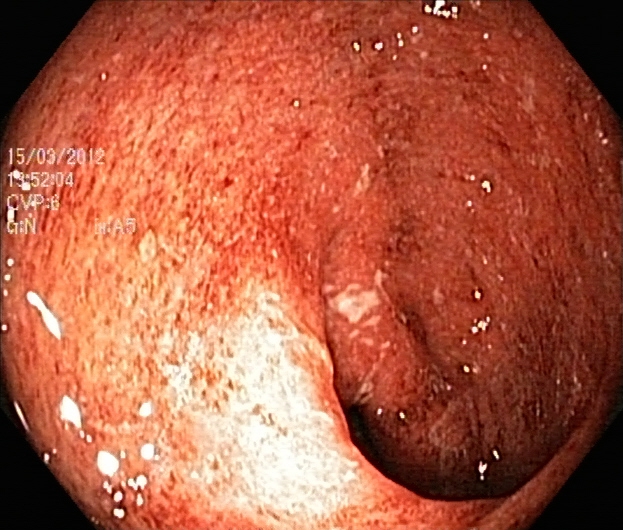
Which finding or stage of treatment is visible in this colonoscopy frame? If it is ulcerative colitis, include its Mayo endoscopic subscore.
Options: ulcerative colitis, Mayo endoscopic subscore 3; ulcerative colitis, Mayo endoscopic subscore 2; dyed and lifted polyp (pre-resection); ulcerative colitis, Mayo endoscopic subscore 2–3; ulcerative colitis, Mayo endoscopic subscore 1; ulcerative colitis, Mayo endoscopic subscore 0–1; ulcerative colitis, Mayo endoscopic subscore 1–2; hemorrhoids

ulcerative colitis, Mayo endoscopic subscore 2–3